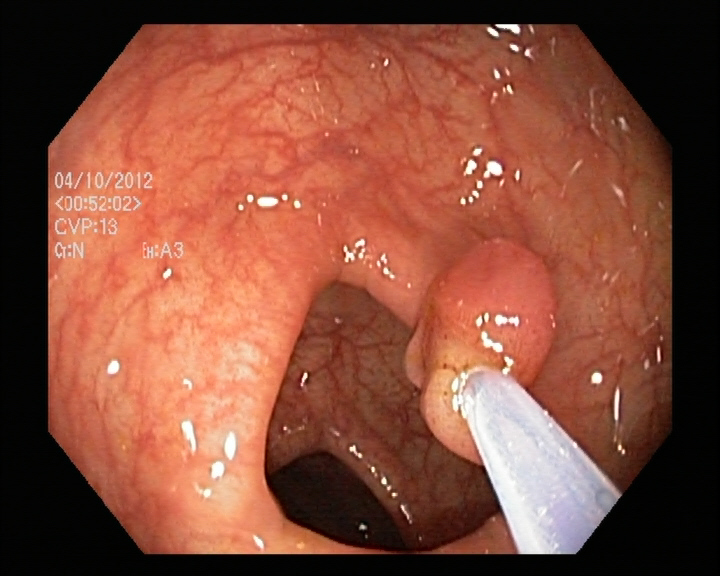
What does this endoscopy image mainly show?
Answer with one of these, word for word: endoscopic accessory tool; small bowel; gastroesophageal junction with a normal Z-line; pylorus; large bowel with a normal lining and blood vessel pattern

endoscopic accessory tool